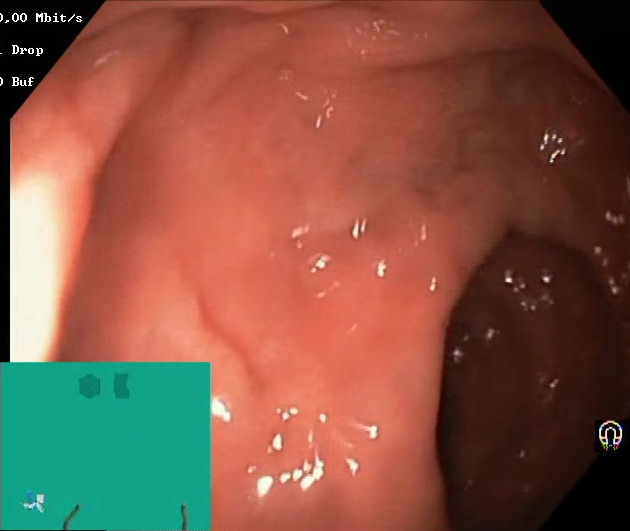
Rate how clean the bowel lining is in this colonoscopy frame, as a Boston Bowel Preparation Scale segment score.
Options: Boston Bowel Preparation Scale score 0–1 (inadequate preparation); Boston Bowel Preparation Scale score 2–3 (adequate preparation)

Boston Bowel Preparation Scale score 2–3 (adequate preparation)